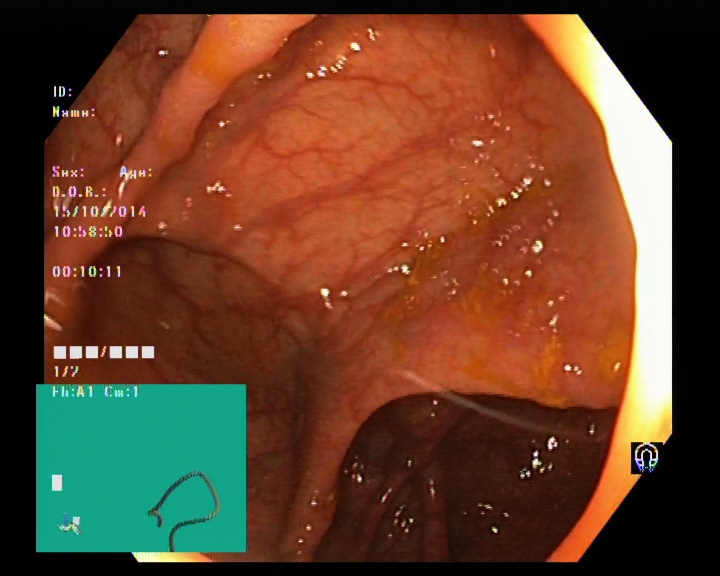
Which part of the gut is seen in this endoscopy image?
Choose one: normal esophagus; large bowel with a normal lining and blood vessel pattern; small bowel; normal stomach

large bowel with a normal lining and blood vessel pattern